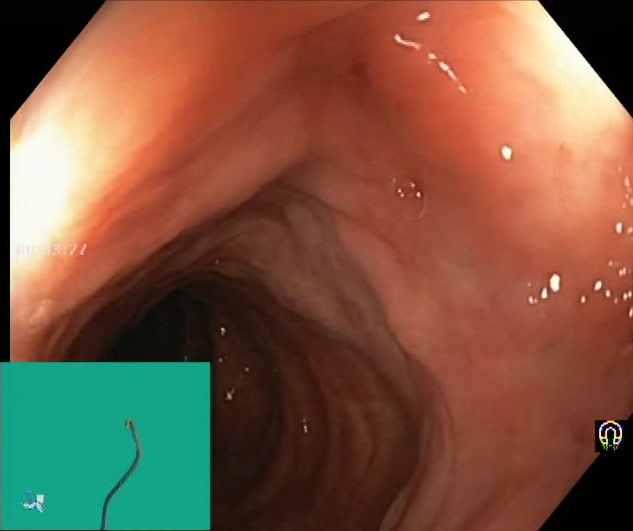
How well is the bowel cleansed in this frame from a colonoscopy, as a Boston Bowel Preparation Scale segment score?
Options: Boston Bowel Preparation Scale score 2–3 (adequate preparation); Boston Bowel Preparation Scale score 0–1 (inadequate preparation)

Boston Bowel Preparation Scale score 2–3 (adequate preparation)